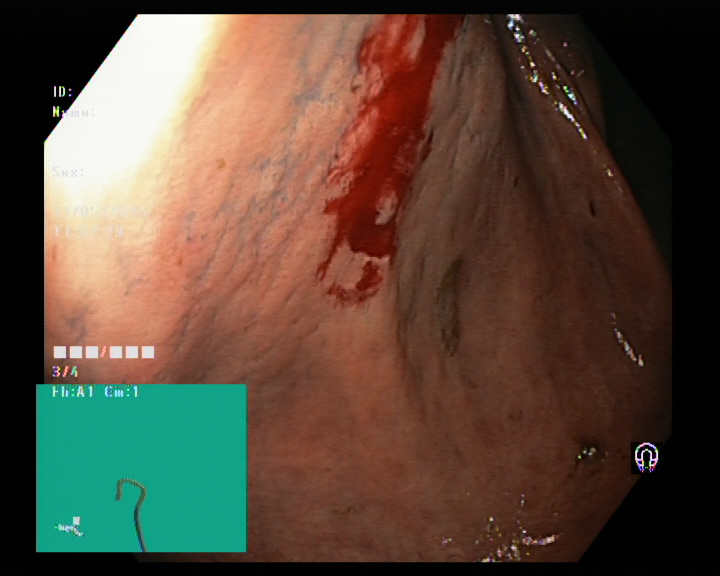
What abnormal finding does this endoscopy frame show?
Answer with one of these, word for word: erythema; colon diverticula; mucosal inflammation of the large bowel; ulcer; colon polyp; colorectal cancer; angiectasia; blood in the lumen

blood in the lumen